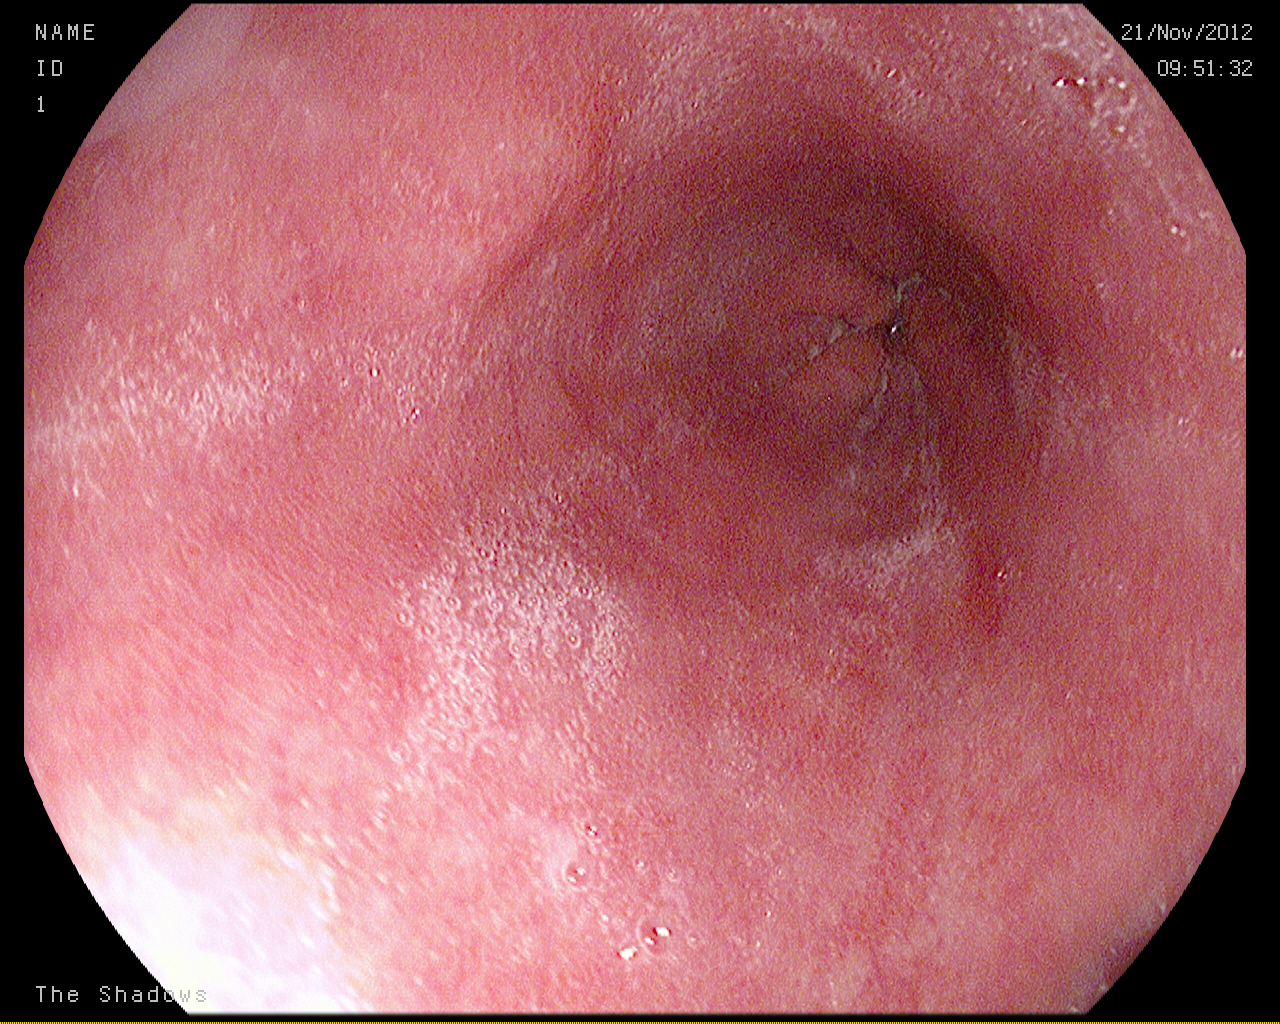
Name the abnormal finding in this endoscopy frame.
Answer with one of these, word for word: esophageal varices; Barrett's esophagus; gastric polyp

Barrett's esophagus